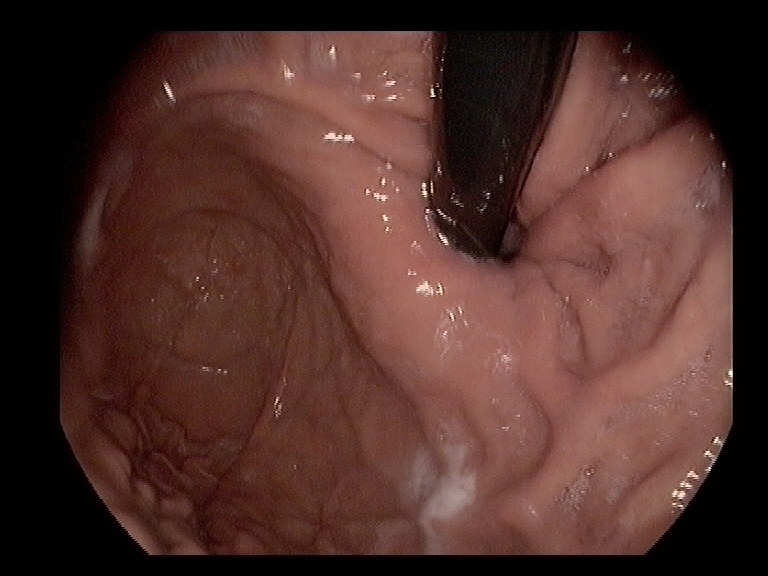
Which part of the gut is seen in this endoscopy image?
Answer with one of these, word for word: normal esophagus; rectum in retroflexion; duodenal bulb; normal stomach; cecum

normal stomach